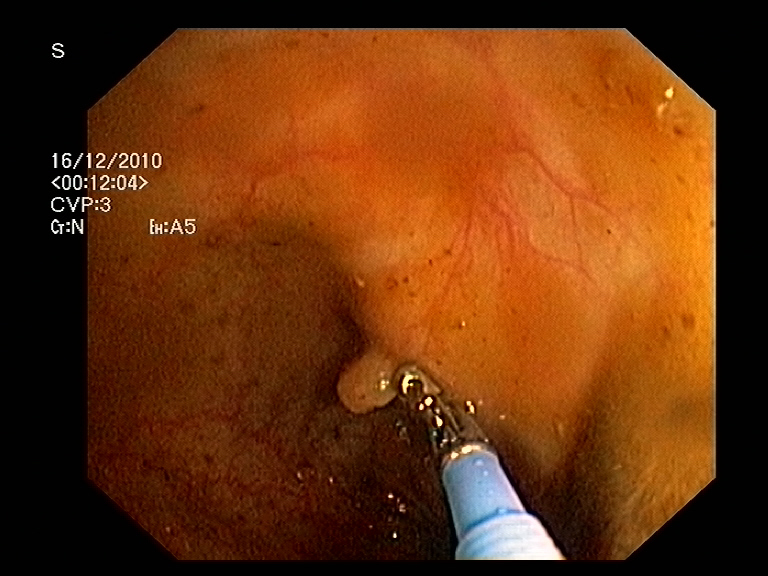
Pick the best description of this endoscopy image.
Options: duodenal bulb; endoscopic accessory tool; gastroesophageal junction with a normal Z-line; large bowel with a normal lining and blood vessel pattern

endoscopic accessory tool